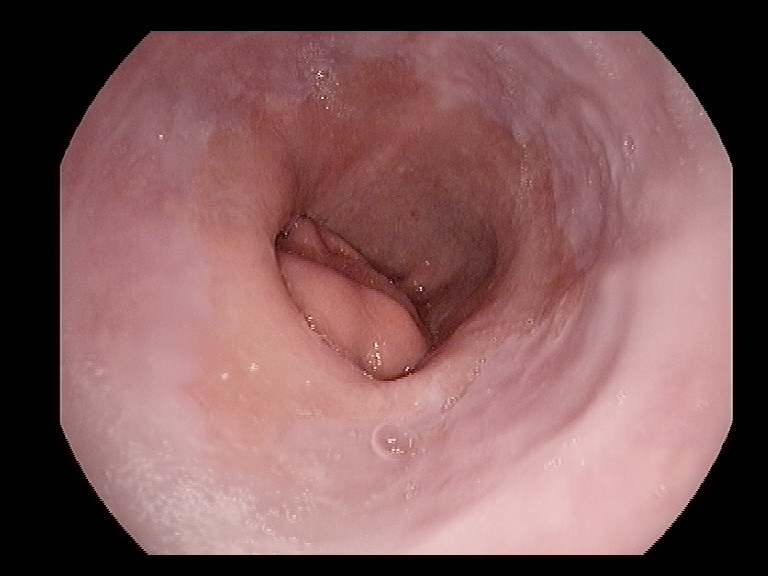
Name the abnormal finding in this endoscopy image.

esophagitis